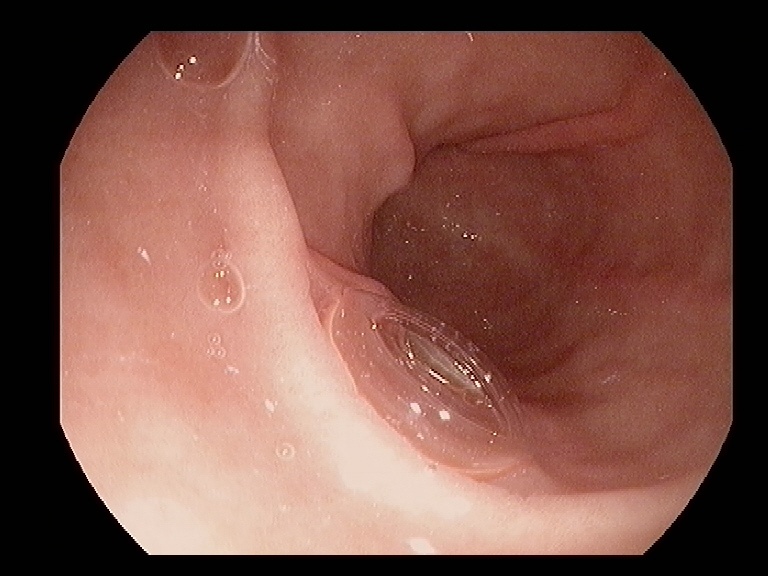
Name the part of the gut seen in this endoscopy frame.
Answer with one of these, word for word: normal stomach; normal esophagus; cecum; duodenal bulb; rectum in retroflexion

normal stomach